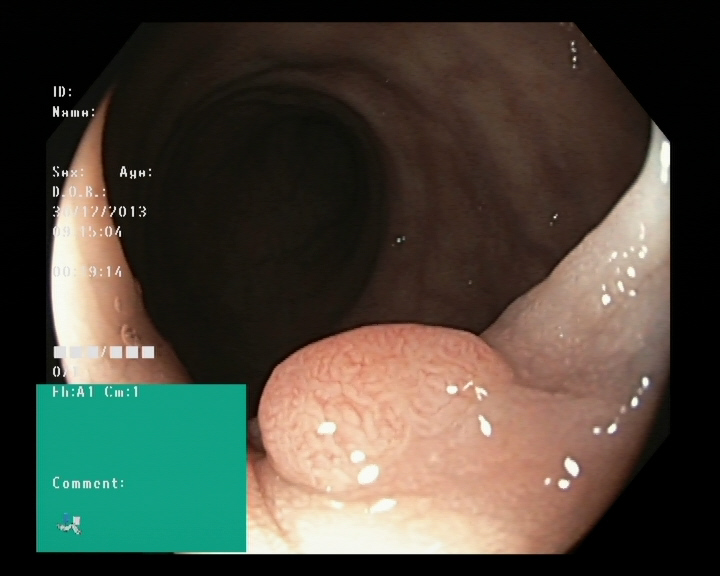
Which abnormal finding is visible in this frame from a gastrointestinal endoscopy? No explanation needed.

colon polyp